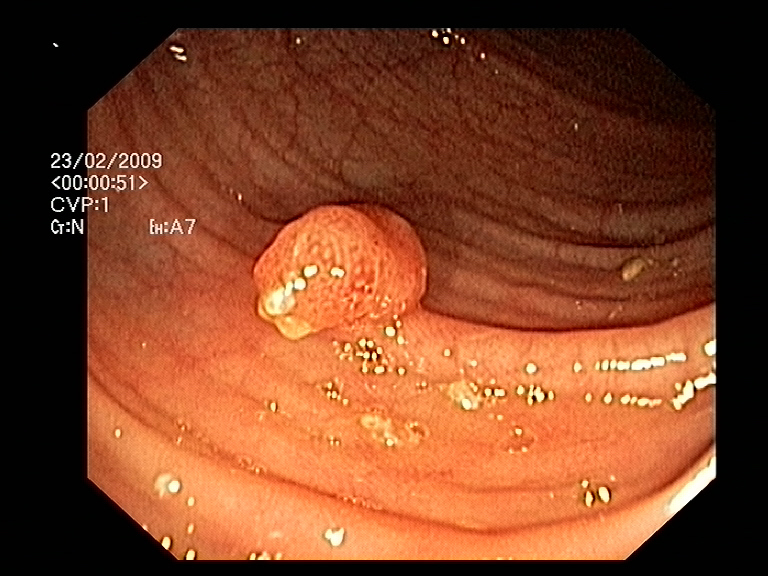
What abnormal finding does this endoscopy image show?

colon polyp